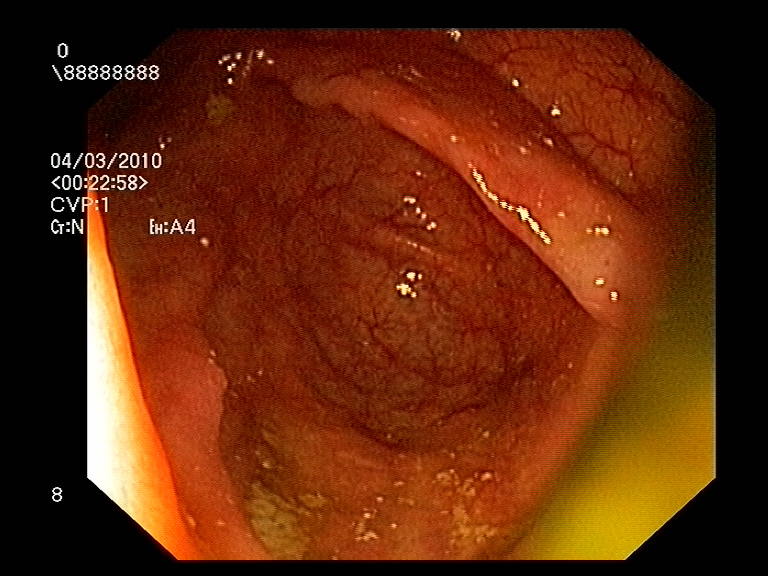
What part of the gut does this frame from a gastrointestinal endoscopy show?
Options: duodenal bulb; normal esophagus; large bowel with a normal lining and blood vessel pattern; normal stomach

large bowel with a normal lining and blood vessel pattern